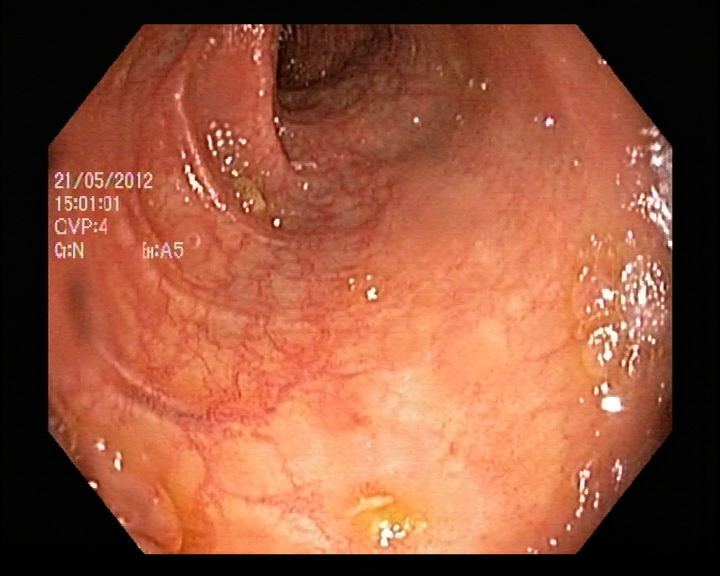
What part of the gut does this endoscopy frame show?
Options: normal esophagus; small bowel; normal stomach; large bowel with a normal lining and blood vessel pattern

large bowel with a normal lining and blood vessel pattern